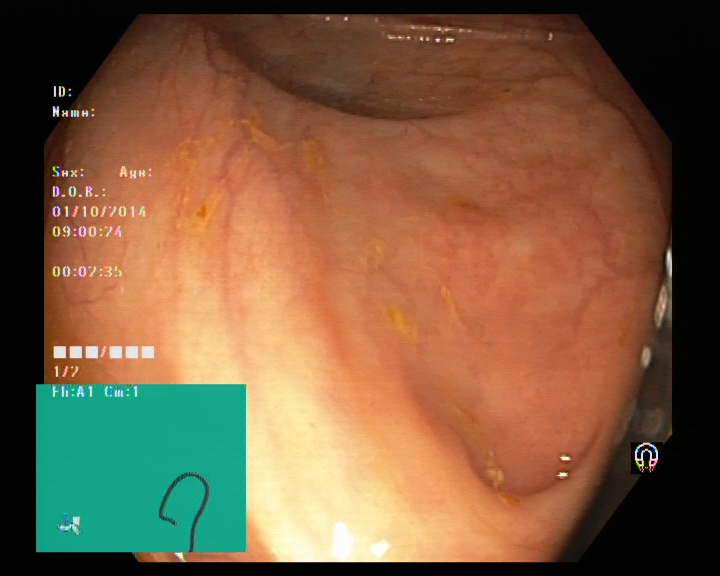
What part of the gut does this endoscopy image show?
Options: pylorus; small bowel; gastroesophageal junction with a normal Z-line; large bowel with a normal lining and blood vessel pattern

large bowel with a normal lining and blood vessel pattern